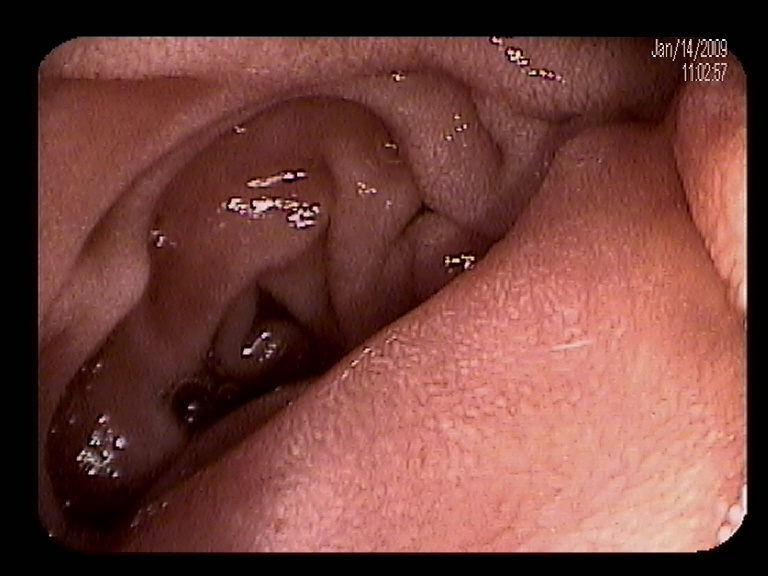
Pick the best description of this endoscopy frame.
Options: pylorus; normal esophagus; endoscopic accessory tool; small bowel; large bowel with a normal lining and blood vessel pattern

small bowel